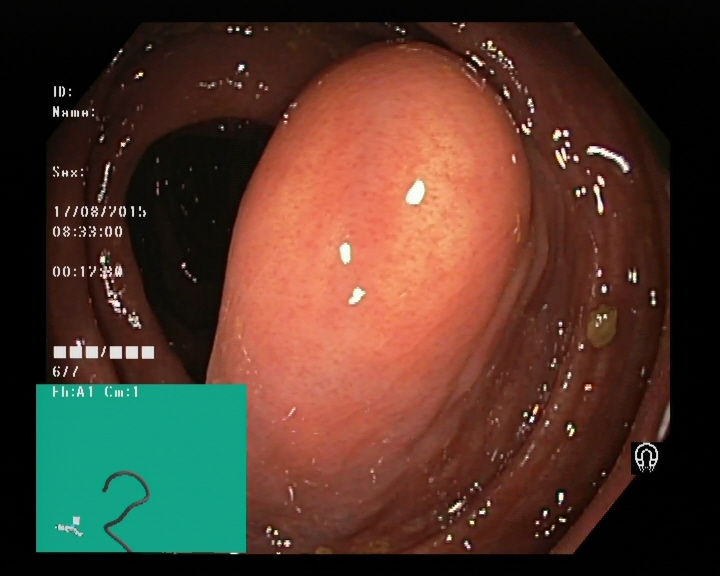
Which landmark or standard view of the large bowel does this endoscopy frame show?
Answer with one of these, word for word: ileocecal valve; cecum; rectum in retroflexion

ileocecal valve